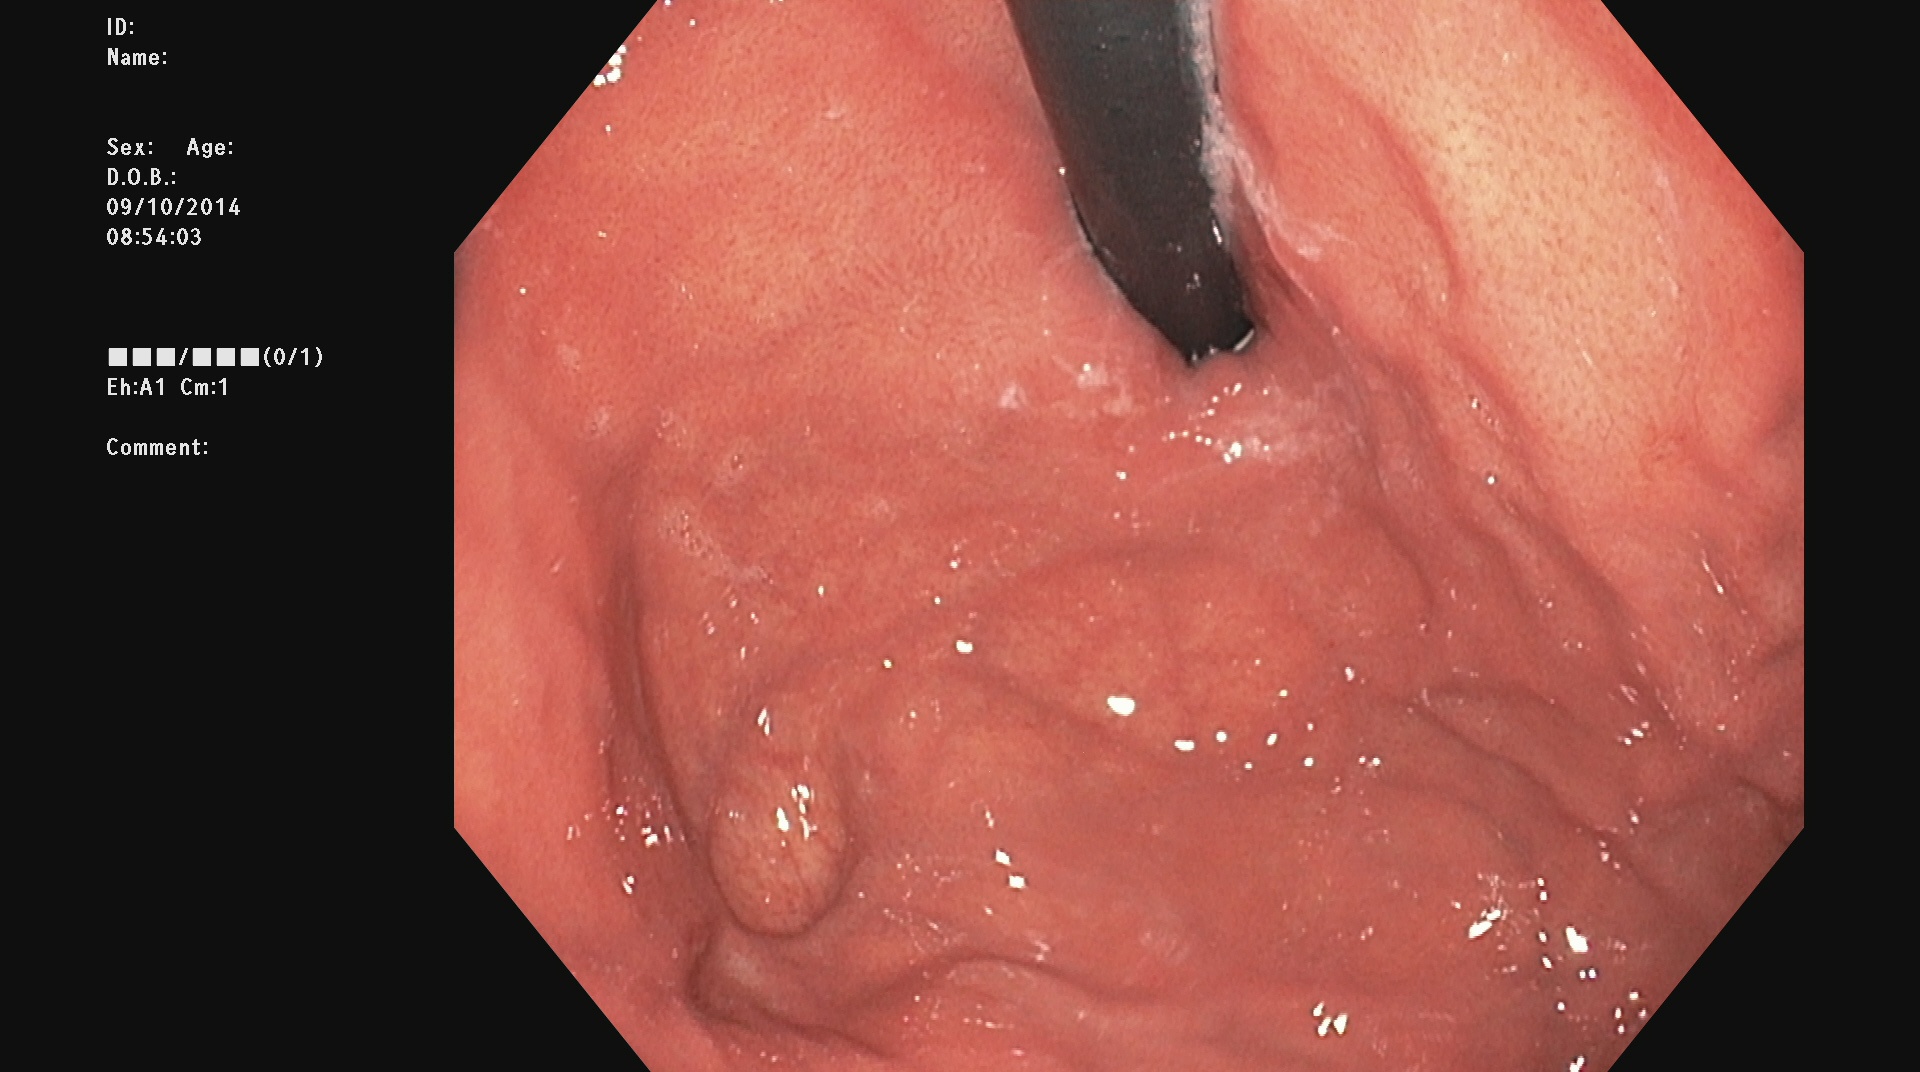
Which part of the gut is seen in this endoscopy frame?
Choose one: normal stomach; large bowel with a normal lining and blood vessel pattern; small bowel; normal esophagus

normal stomach